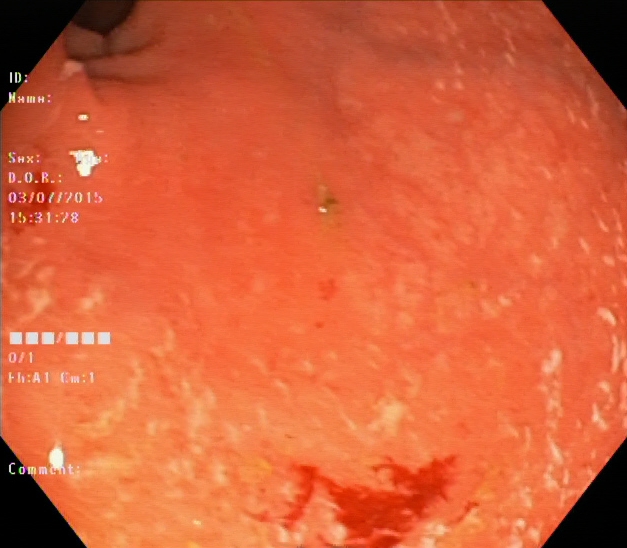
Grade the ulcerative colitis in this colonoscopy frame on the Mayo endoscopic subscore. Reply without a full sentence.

ulcerative colitis, Mayo endoscopic subscore 2